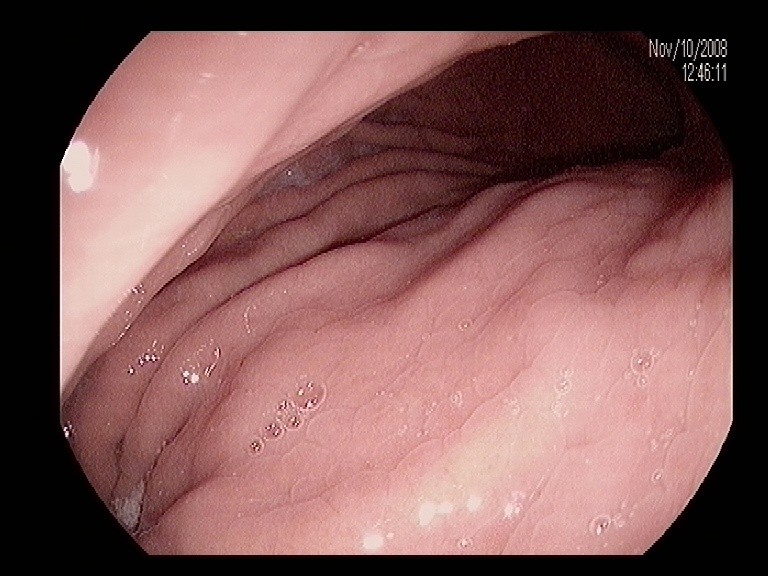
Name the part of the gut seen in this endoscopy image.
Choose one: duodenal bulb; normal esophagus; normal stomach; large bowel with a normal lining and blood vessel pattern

normal stomach